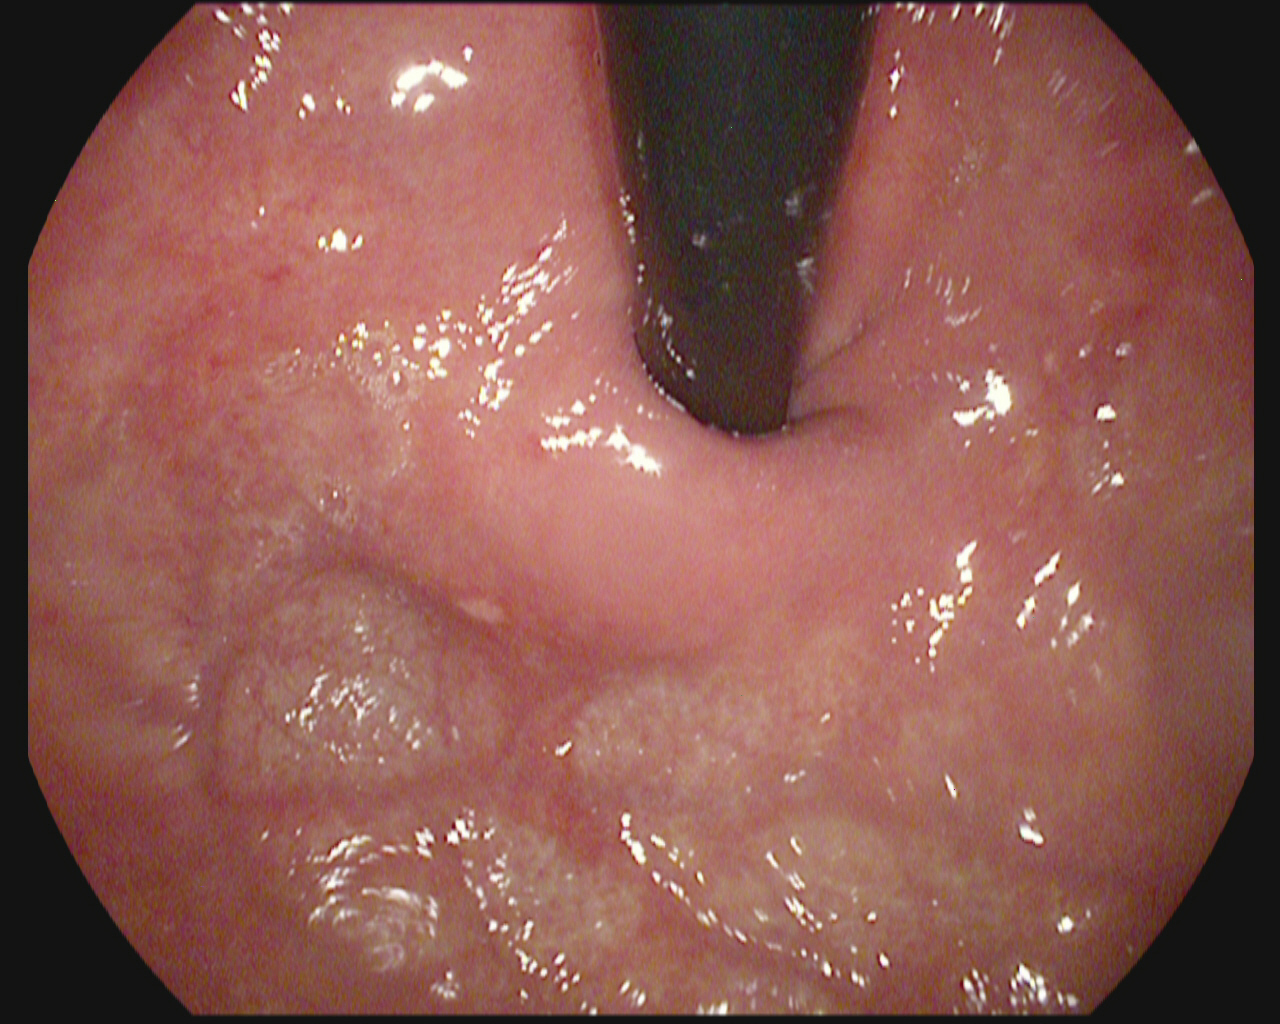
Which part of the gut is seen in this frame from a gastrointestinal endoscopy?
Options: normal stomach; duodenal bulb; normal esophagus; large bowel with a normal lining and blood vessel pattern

normal stomach